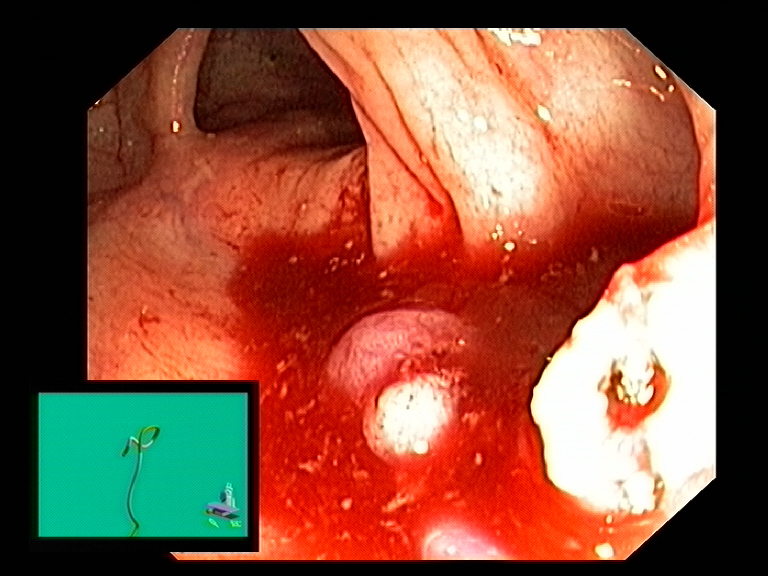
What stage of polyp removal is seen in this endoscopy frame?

resected polyp